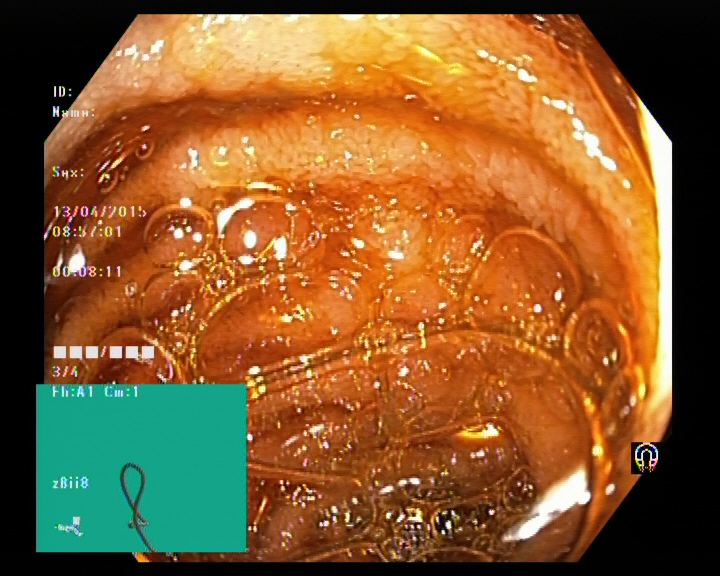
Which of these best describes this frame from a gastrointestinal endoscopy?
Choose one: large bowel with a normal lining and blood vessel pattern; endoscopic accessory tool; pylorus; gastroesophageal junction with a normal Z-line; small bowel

small bowel